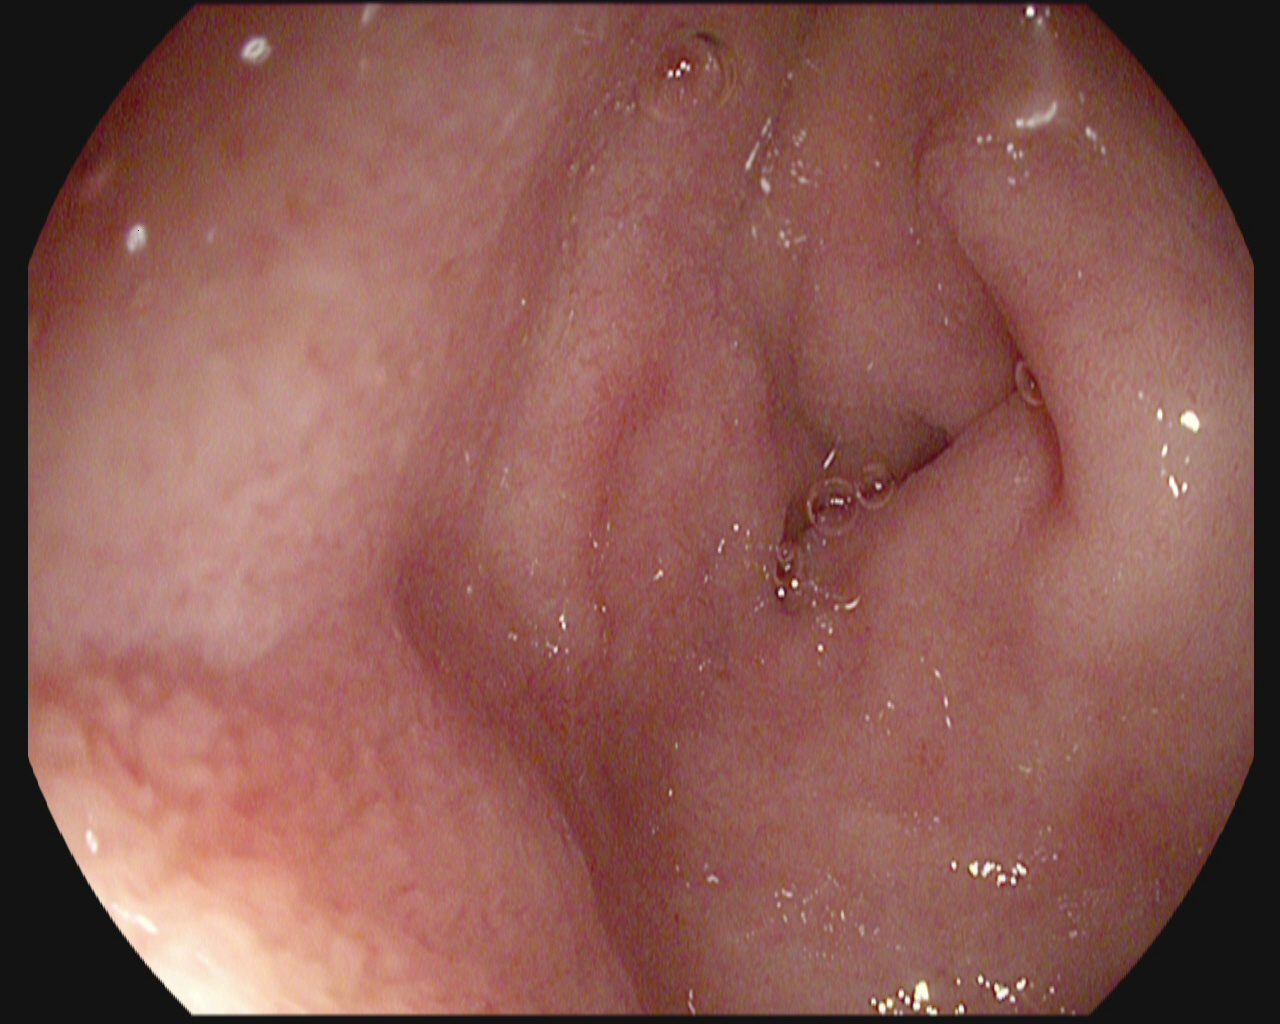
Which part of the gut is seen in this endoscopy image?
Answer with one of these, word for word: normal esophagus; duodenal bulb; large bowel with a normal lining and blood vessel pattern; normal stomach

normal stomach